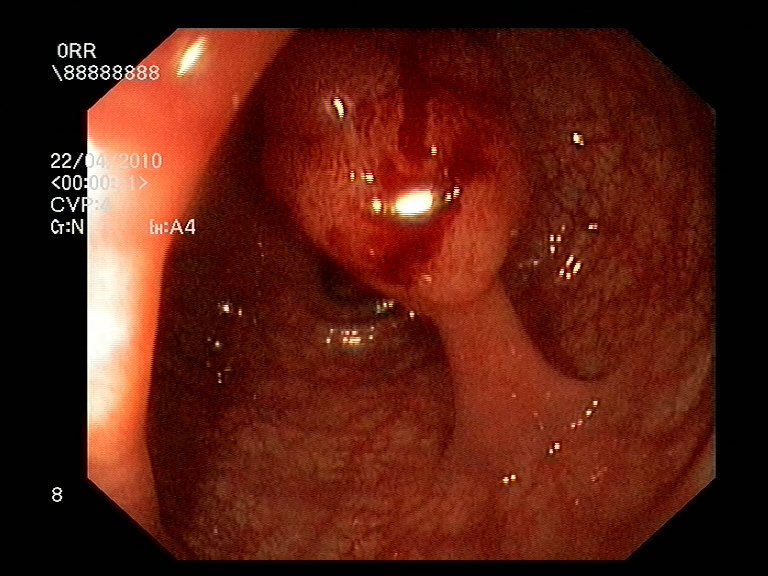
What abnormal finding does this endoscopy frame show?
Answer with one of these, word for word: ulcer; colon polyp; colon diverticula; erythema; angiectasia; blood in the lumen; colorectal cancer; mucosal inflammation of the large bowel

colon polyp